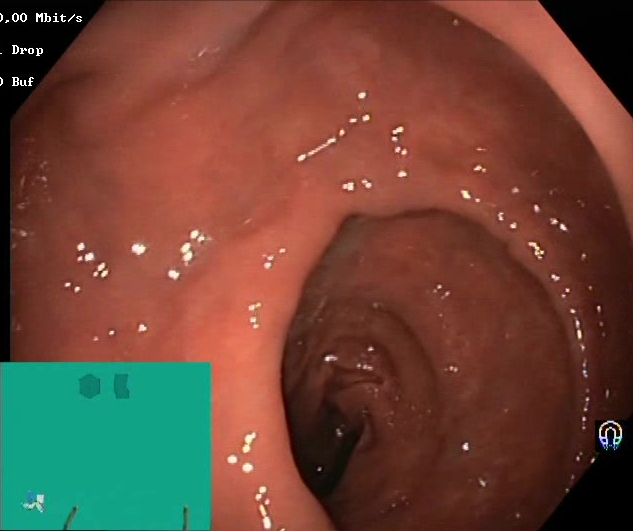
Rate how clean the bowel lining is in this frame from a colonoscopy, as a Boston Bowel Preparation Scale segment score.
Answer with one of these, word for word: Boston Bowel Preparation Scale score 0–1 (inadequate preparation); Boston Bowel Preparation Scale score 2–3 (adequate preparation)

Boston Bowel Preparation Scale score 2–3 (adequate preparation)